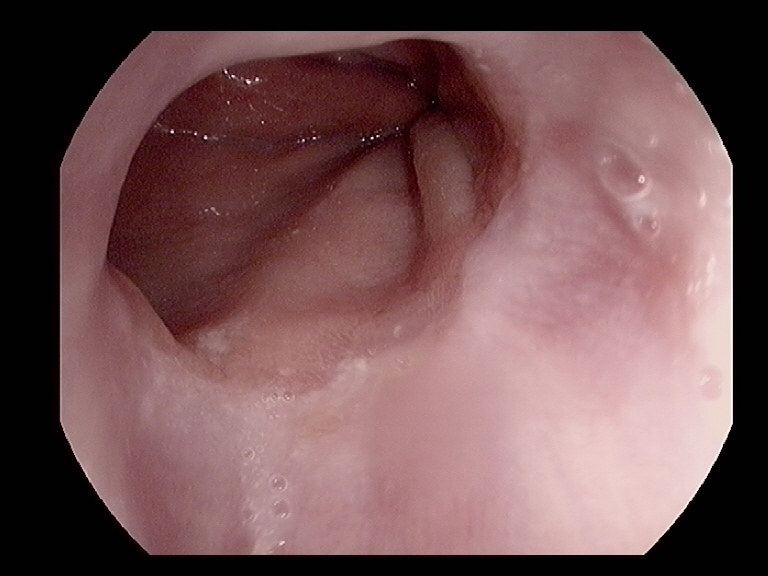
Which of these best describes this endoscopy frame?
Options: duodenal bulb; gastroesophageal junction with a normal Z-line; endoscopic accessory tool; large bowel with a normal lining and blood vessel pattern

gastroesophageal junction with a normal Z-line